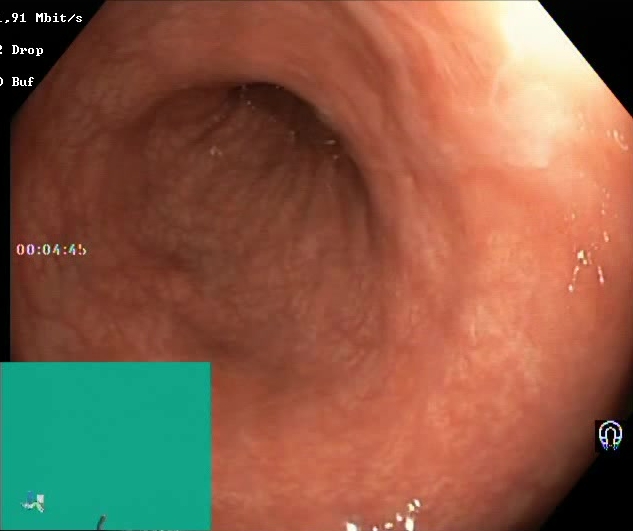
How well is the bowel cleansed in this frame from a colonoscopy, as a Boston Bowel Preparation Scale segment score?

Boston Bowel Preparation Scale score 2–3 (adequate preparation)